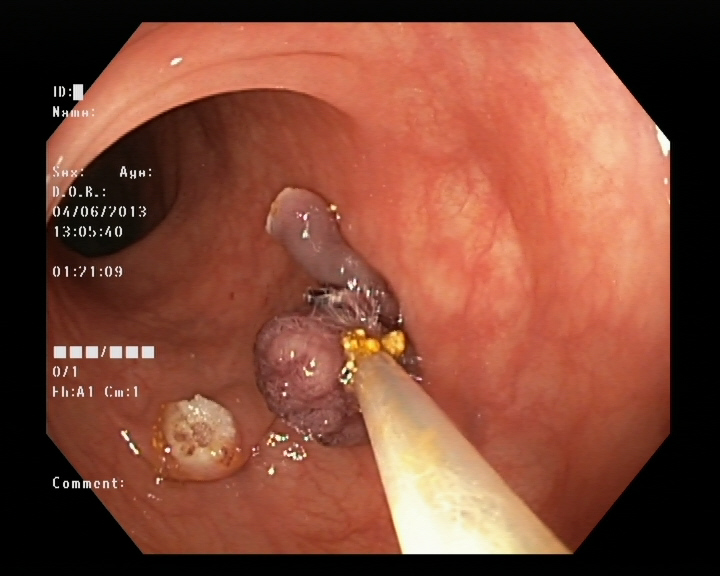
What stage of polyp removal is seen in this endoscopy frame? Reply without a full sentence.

resected polyp